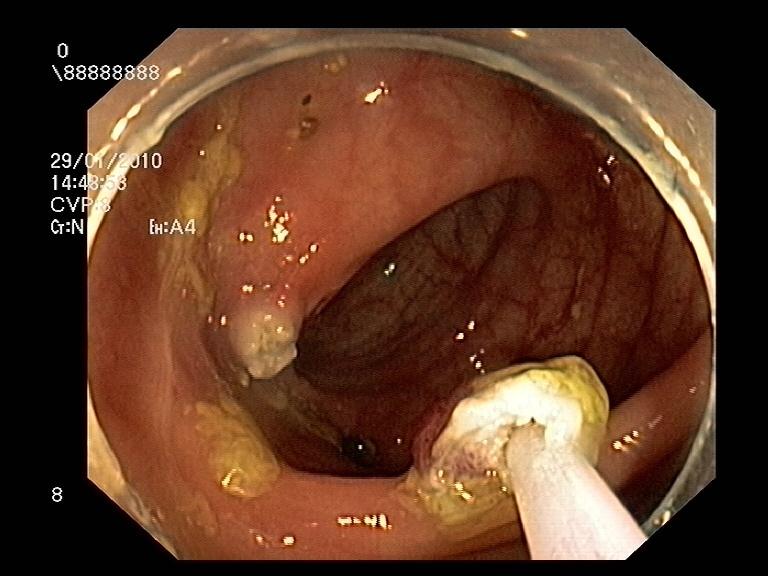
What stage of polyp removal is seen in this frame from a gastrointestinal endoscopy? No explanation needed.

resected polyp